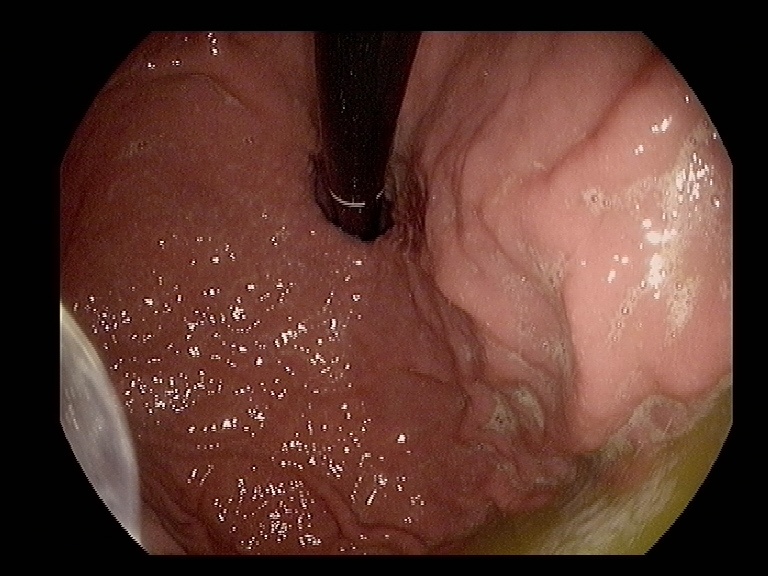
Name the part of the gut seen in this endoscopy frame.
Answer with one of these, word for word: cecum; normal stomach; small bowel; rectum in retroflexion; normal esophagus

normal stomach